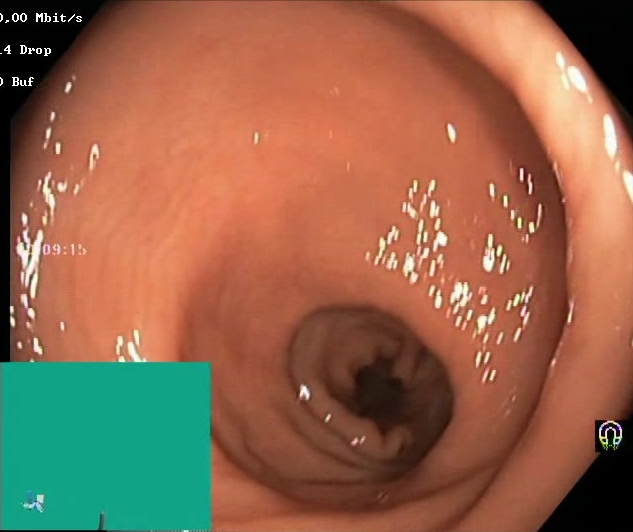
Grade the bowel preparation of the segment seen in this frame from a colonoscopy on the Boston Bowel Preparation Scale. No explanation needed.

Boston Bowel Preparation Scale score 2–3 (adequate preparation)